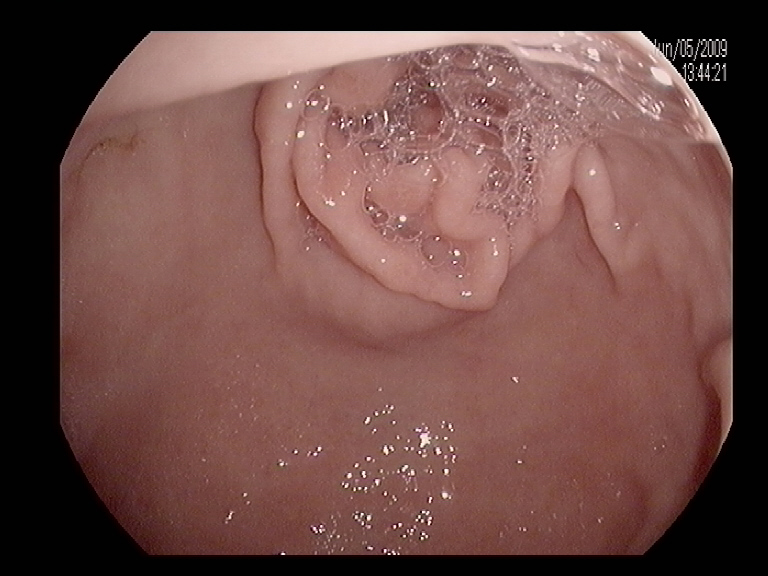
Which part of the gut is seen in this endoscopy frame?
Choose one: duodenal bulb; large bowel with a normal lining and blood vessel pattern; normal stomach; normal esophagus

normal stomach